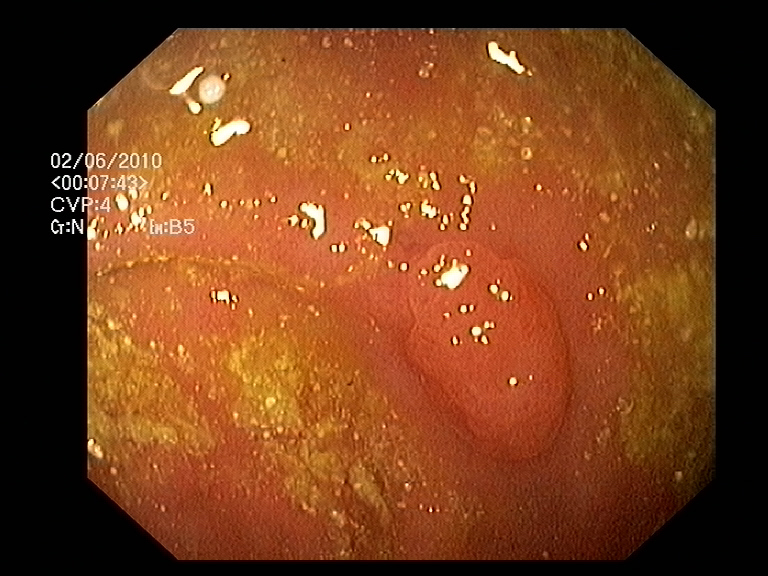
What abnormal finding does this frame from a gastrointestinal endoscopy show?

colon polyp